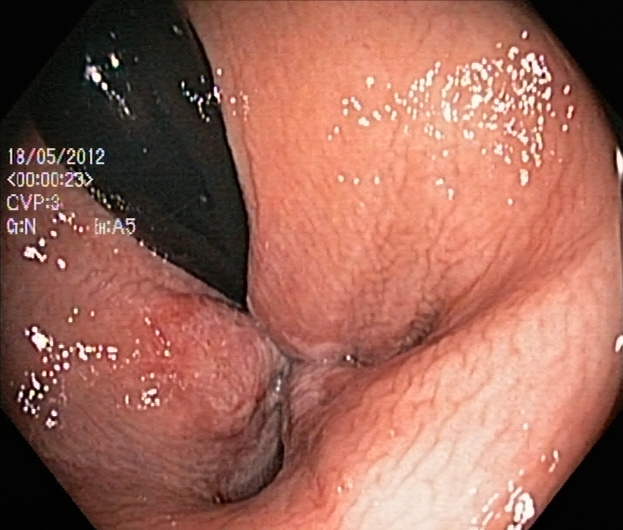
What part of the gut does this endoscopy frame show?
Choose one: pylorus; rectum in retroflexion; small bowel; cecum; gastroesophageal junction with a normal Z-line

rectum in retroflexion